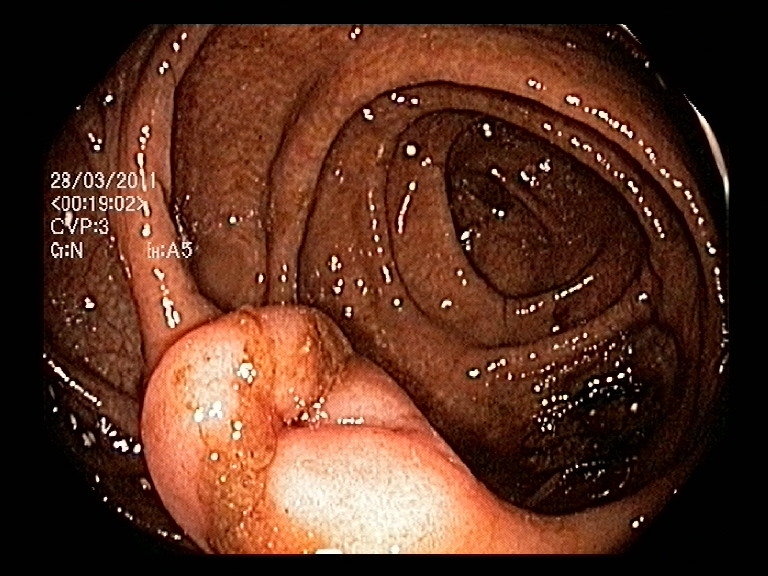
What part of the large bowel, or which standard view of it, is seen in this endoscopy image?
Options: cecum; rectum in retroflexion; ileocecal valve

ileocecal valve